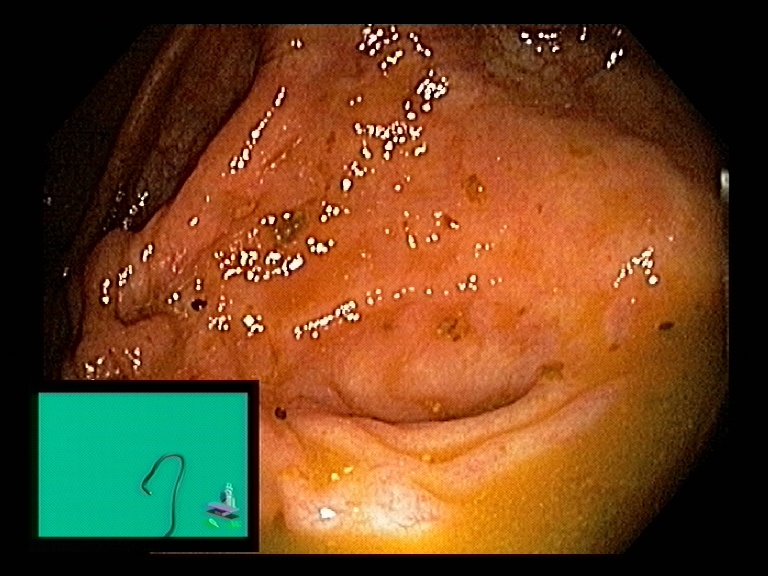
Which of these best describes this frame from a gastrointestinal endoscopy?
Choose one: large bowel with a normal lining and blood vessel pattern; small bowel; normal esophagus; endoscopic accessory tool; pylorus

large bowel with a normal lining and blood vessel pattern